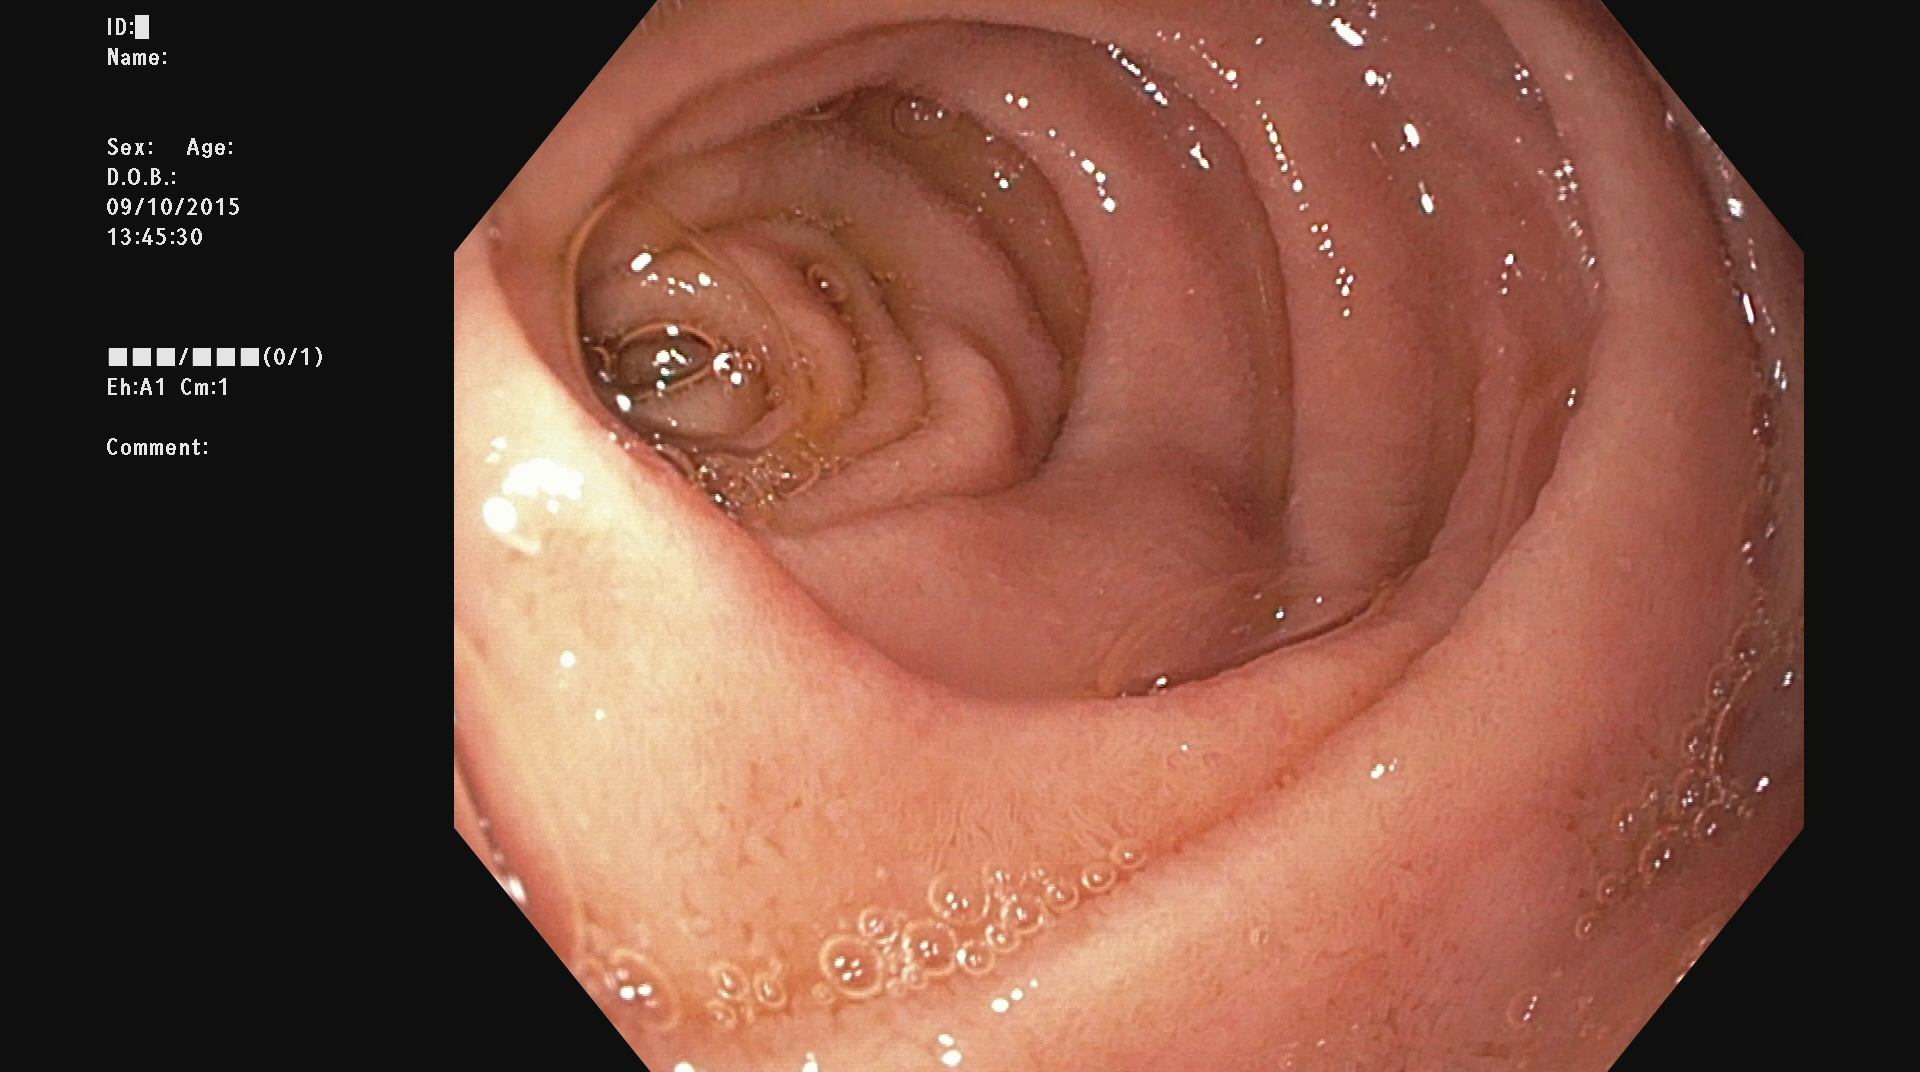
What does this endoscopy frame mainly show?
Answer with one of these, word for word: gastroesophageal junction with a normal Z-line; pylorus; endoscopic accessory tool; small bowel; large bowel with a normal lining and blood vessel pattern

small bowel